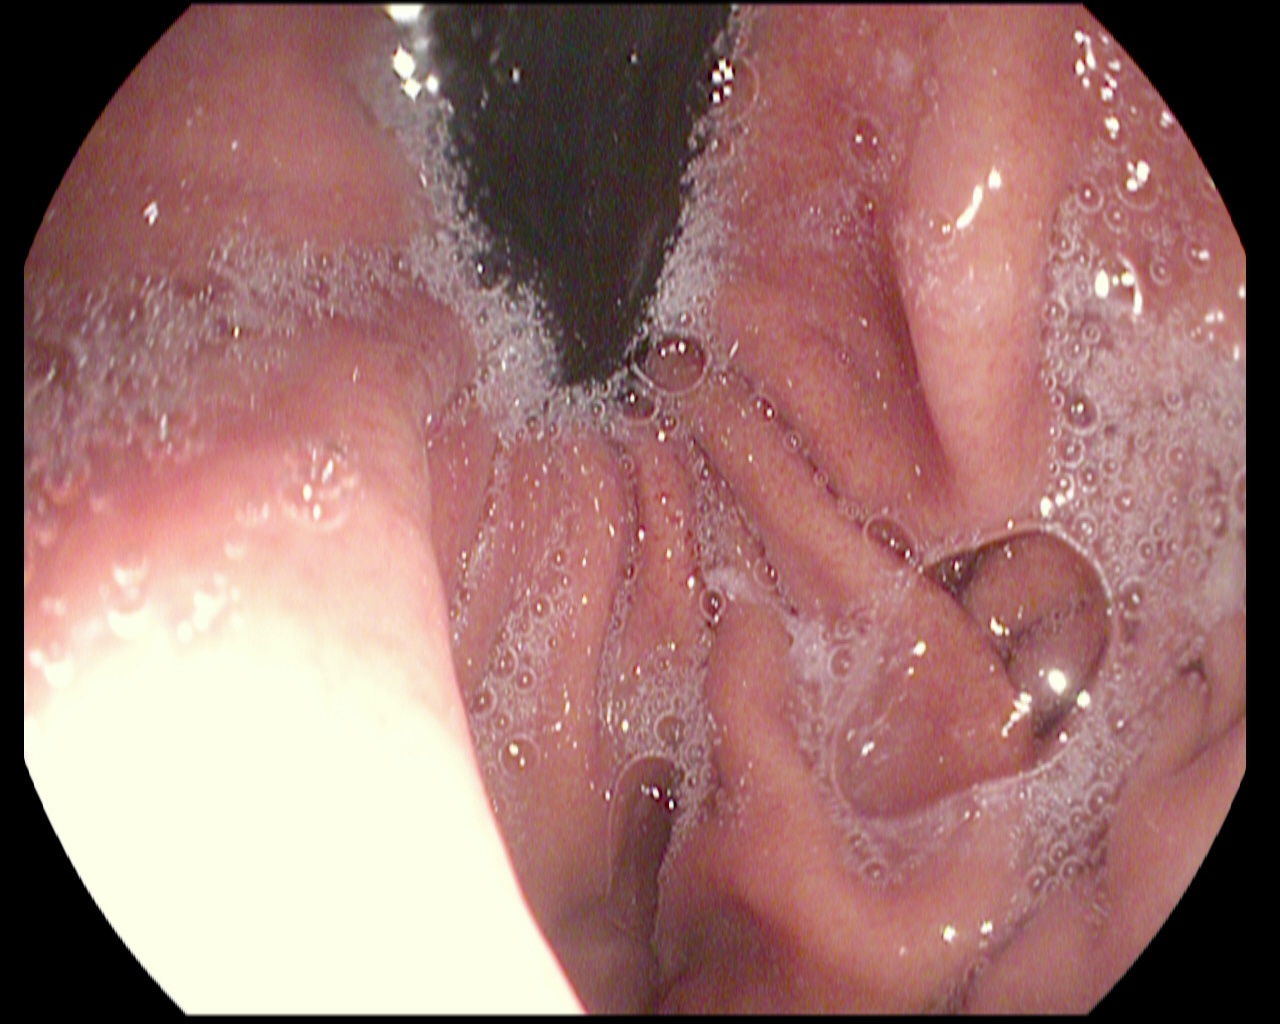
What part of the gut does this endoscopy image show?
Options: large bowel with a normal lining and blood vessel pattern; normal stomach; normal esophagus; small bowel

normal stomach